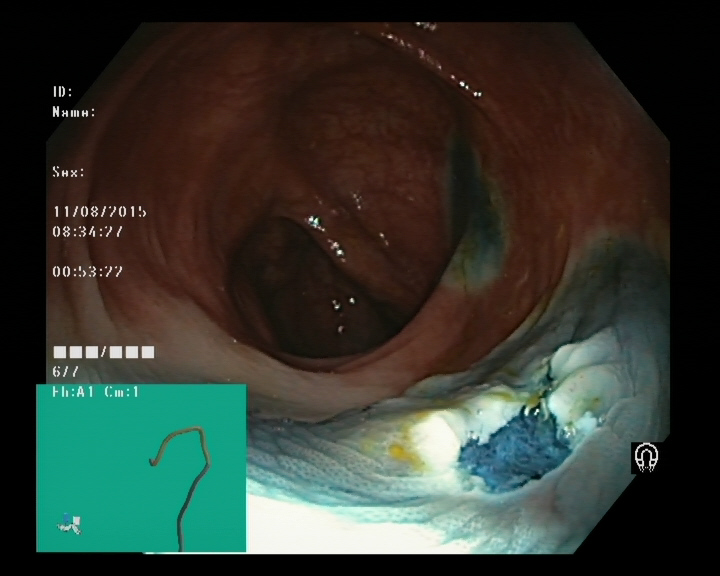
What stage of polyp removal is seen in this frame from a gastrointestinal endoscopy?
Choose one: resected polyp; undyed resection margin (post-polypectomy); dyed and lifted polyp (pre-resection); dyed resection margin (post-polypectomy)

dyed resection margin (post-polypectomy)